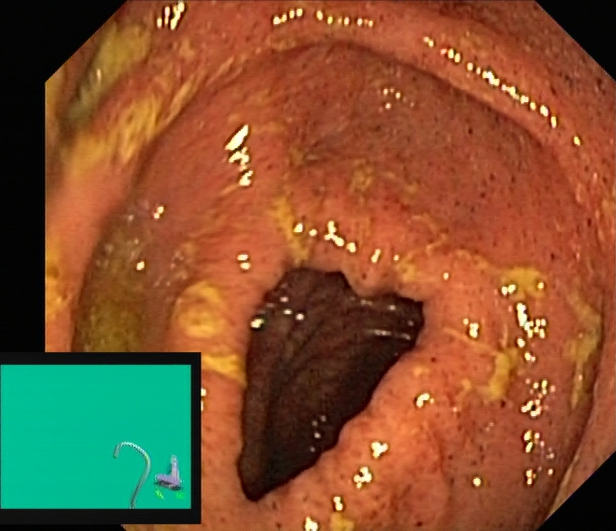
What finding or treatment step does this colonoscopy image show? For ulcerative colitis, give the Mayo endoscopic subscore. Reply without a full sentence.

ulcerative colitis, Mayo endoscopic subscore 2